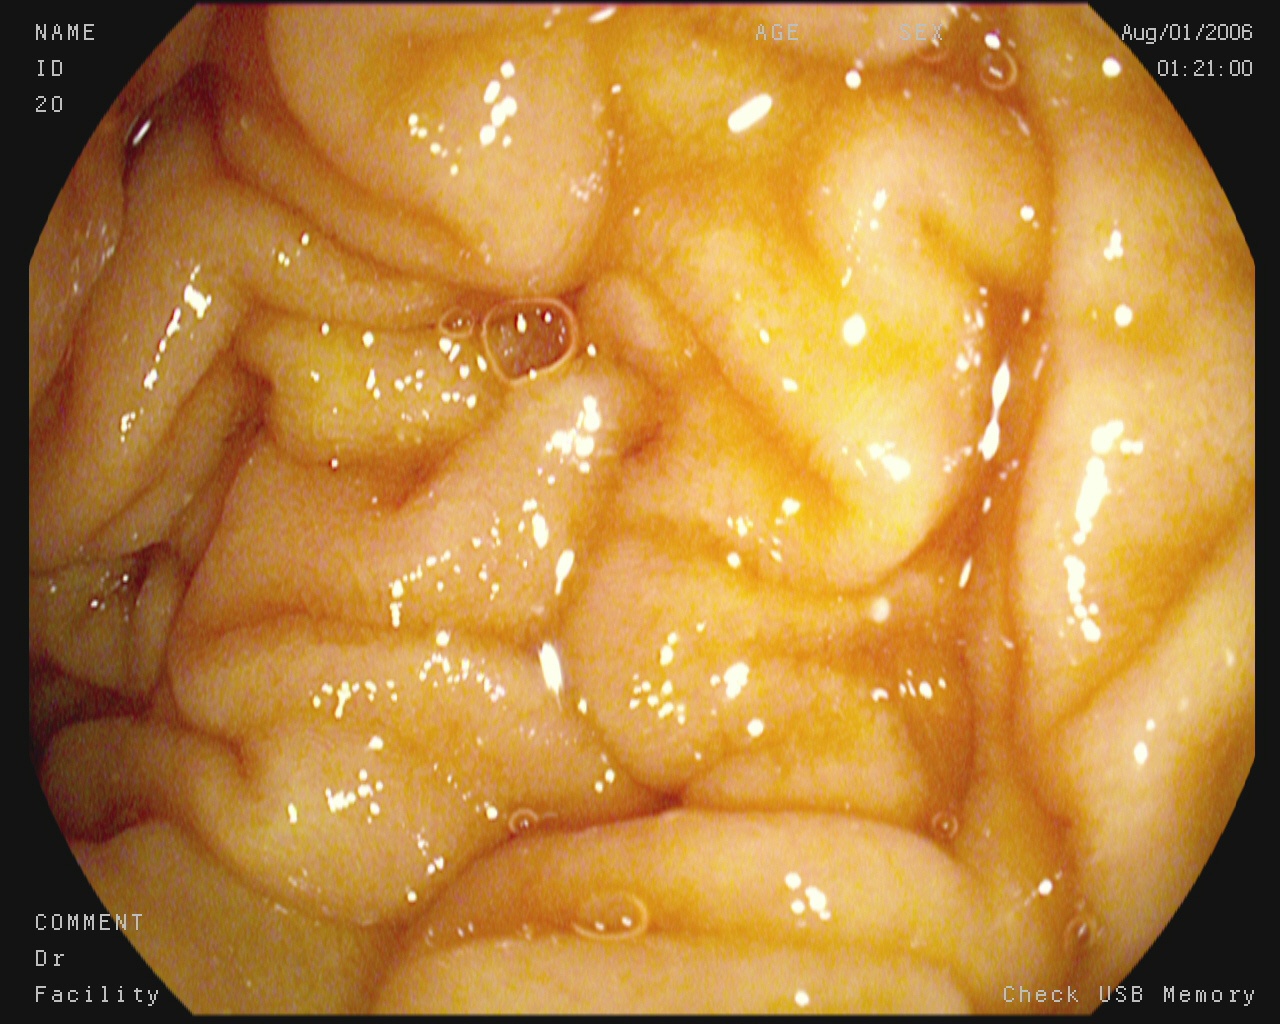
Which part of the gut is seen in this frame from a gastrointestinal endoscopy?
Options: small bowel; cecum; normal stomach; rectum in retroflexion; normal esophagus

small bowel